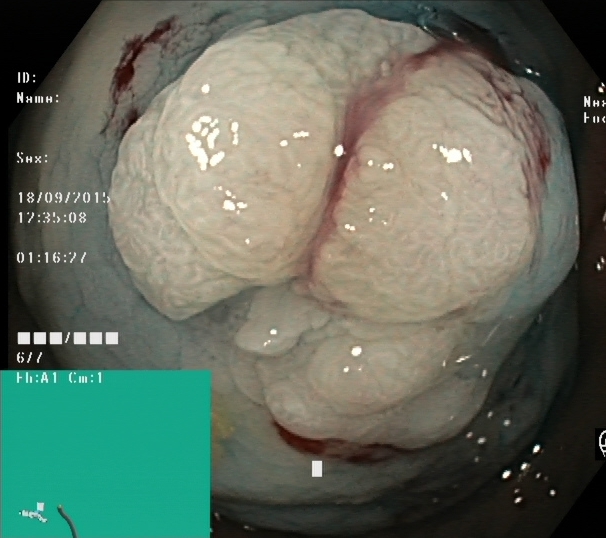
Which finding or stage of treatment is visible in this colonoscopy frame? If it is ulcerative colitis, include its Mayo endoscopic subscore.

dyed and lifted polyp (pre-resection)